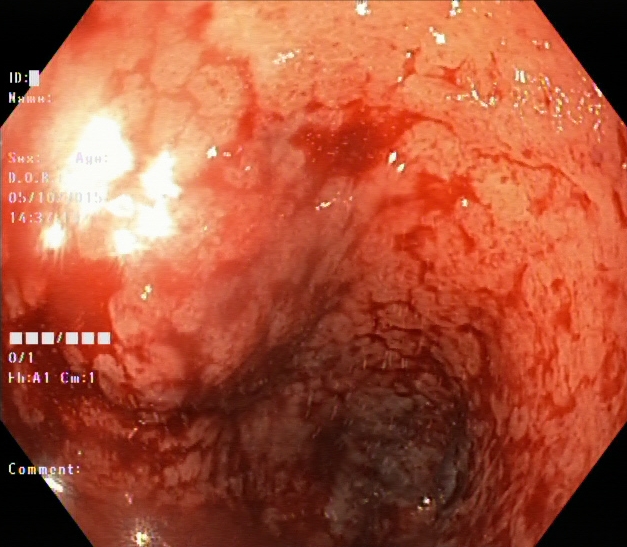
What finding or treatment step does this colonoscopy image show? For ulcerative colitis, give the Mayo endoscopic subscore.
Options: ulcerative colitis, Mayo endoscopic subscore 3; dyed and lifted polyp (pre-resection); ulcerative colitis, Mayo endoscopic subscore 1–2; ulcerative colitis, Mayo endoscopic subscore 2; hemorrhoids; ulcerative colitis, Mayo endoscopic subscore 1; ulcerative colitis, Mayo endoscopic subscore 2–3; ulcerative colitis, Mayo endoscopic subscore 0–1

ulcerative colitis, Mayo endoscopic subscore 3